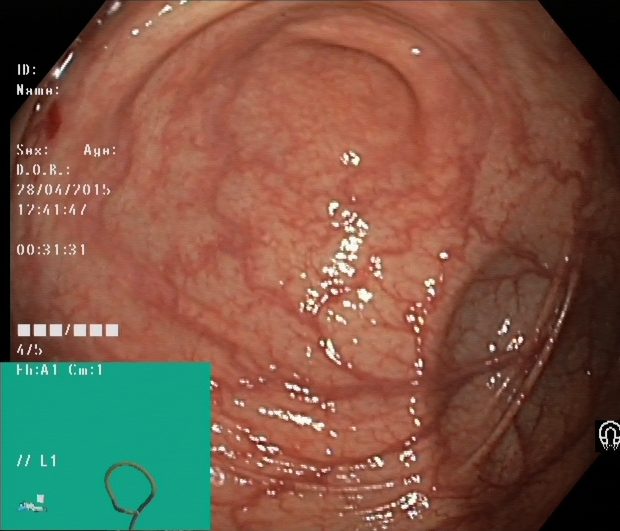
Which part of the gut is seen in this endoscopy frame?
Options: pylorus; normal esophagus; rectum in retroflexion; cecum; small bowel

cecum